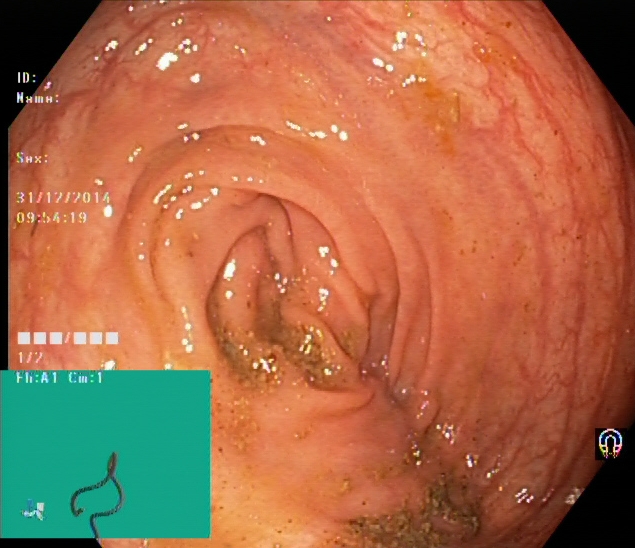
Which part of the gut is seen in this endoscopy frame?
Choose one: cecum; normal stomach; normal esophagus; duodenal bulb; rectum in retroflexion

cecum